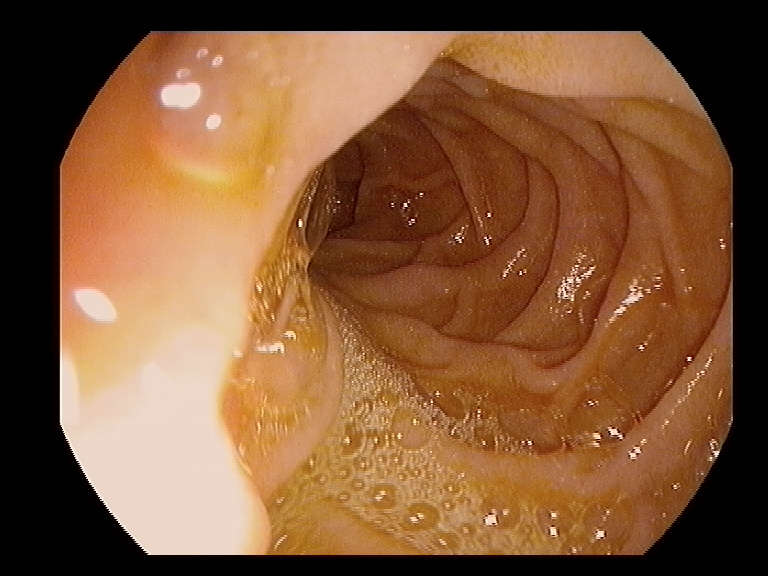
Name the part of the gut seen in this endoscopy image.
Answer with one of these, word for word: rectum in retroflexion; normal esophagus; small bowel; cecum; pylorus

small bowel